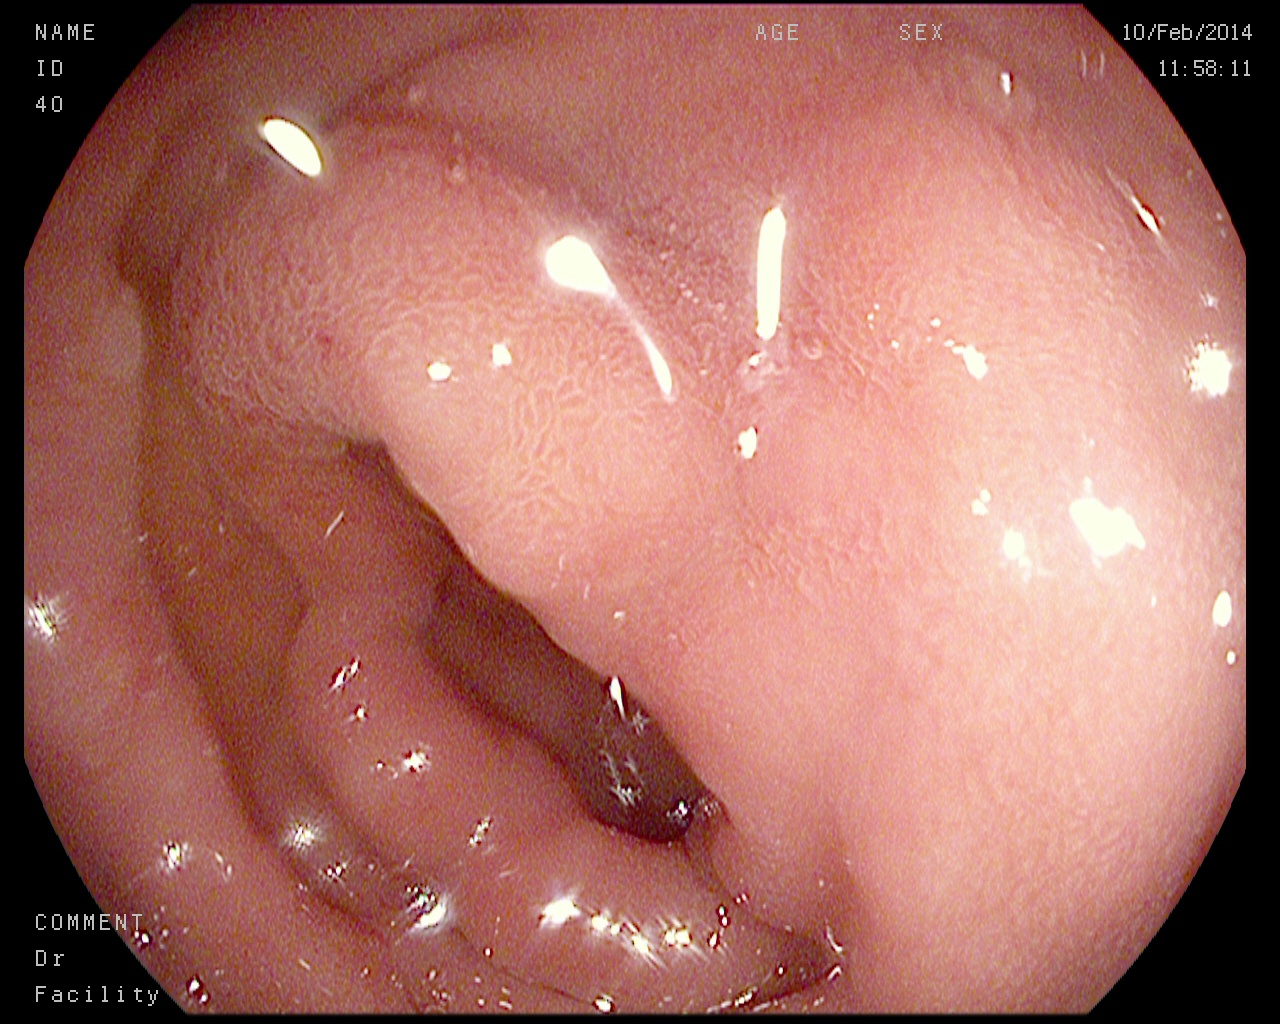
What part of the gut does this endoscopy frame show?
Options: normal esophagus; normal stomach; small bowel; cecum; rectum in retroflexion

small bowel